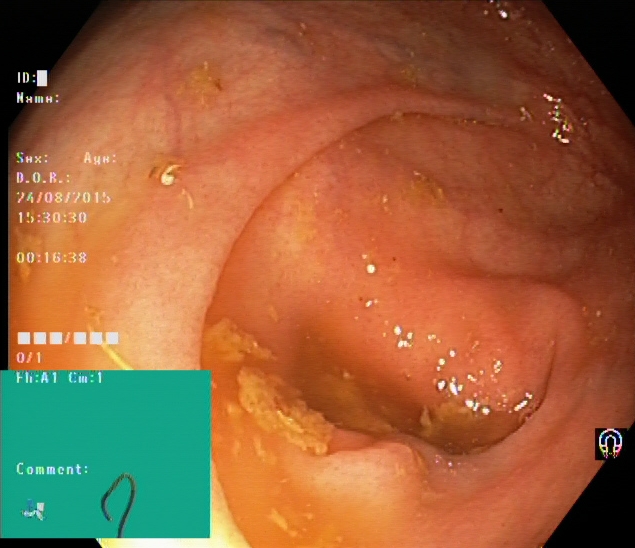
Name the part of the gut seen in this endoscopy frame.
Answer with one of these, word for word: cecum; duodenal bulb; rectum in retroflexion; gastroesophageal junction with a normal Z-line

cecum